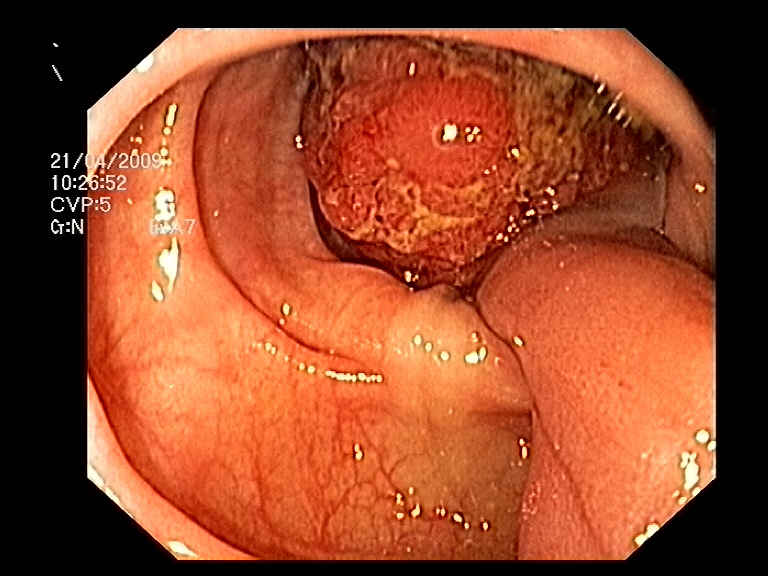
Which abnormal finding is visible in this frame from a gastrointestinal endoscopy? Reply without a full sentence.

colon polyp